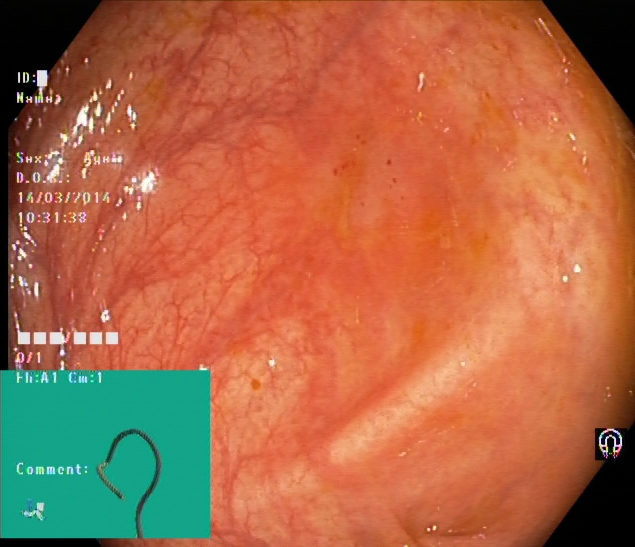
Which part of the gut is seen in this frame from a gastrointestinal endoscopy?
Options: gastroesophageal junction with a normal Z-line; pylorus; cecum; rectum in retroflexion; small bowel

cecum